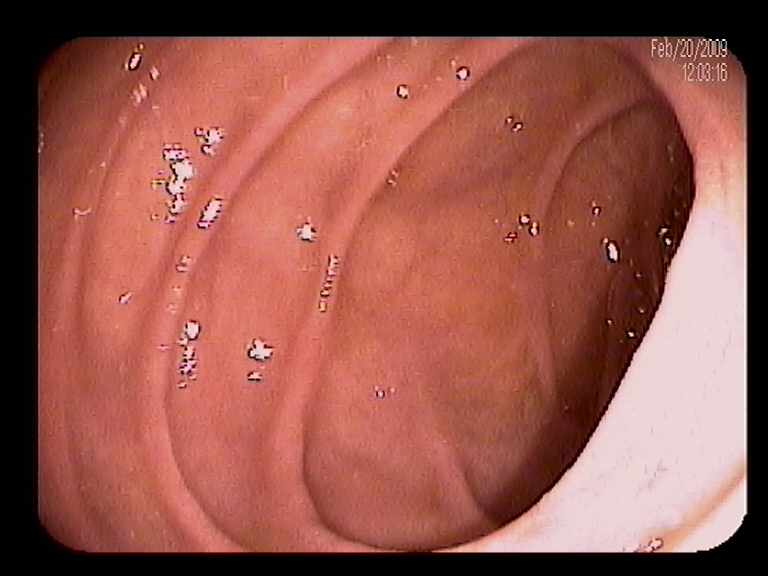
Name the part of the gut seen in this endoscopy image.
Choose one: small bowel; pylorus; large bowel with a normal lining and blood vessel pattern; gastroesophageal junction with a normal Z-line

small bowel